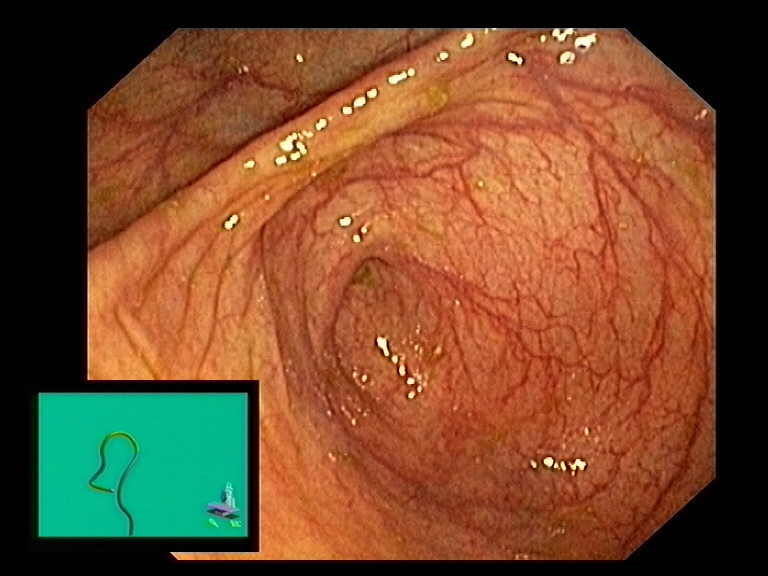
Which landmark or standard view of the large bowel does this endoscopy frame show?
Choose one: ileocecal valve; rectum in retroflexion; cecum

cecum